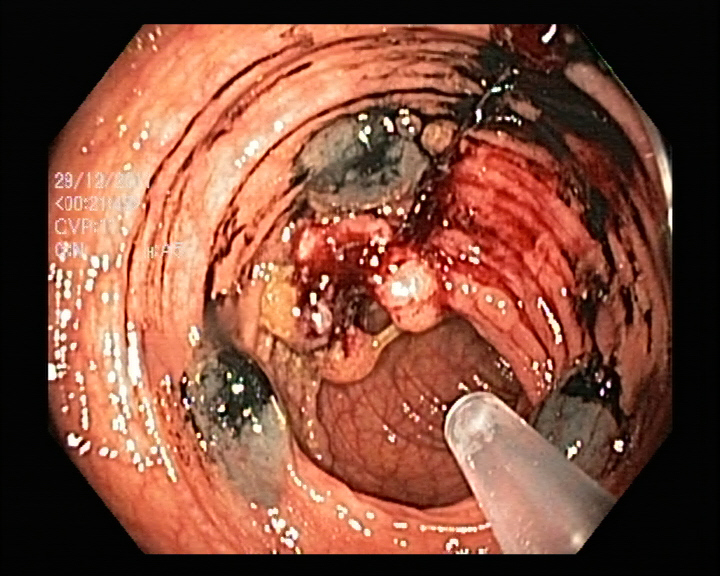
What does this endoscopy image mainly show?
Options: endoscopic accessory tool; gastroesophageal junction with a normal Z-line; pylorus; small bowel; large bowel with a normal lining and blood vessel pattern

endoscopic accessory tool